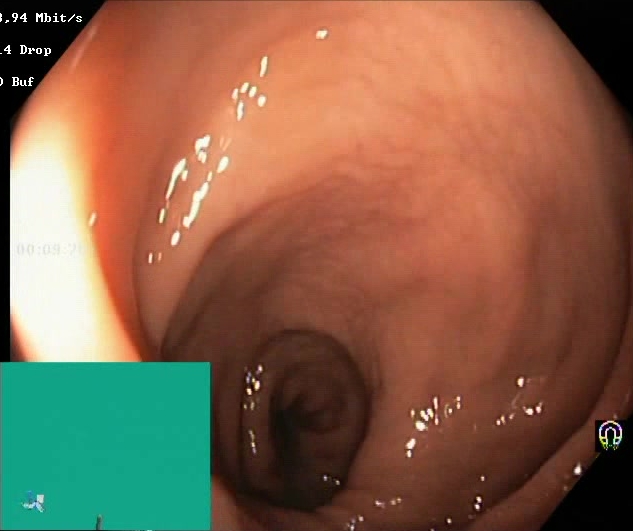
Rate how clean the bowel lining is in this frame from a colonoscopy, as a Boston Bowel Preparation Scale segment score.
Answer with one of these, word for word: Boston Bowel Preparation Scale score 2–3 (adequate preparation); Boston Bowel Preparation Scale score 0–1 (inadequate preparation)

Boston Bowel Preparation Scale score 2–3 (adequate preparation)